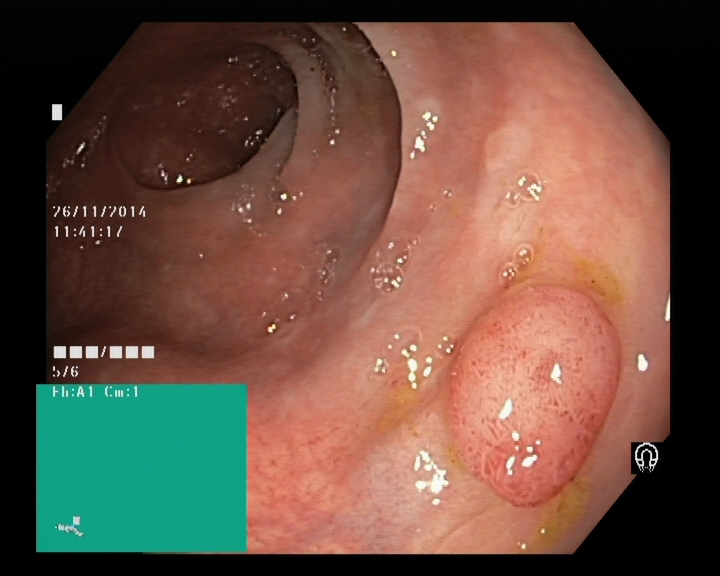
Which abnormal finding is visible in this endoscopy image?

colon polyp